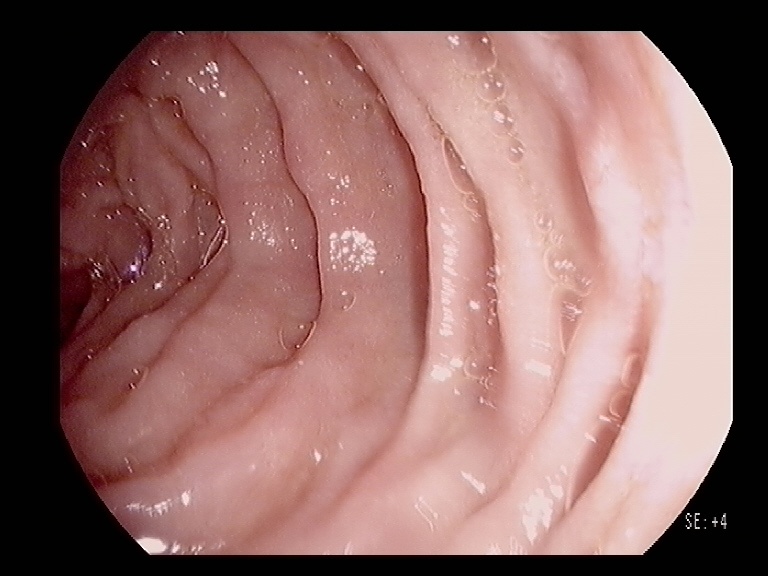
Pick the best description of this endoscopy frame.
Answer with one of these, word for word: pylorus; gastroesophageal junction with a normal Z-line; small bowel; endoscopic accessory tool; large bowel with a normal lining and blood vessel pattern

small bowel